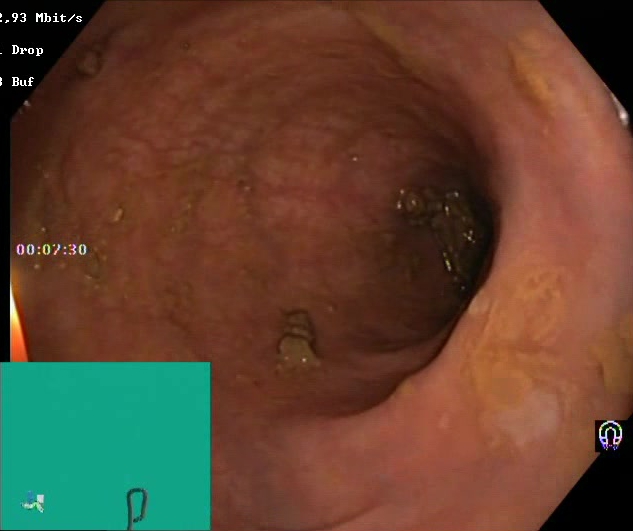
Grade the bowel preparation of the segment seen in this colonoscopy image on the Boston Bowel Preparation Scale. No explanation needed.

Boston Bowel Preparation Scale score 0–1 (inadequate preparation)